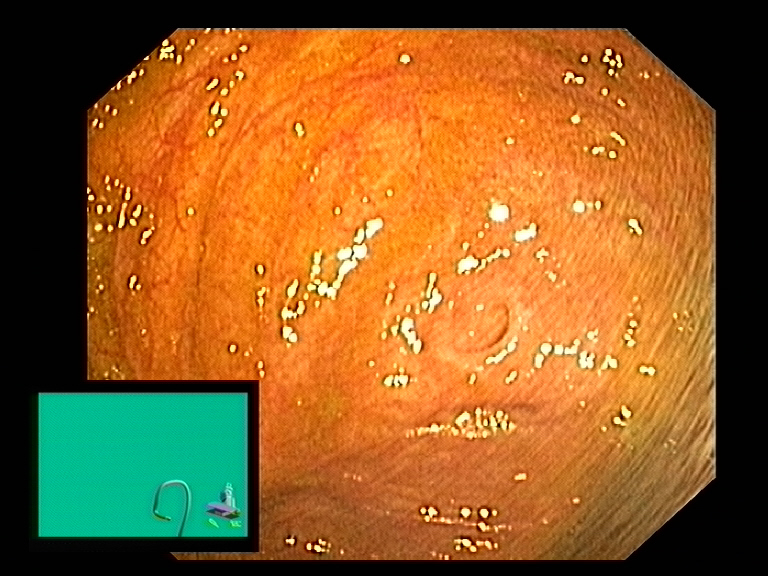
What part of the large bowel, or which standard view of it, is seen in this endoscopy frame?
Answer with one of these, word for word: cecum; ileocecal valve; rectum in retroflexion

cecum